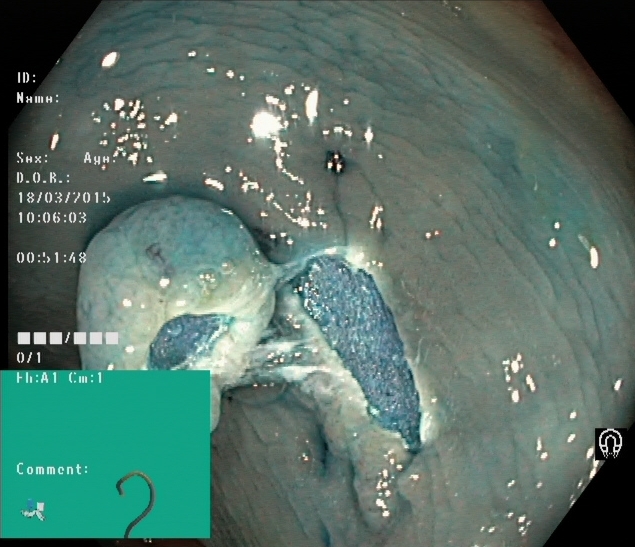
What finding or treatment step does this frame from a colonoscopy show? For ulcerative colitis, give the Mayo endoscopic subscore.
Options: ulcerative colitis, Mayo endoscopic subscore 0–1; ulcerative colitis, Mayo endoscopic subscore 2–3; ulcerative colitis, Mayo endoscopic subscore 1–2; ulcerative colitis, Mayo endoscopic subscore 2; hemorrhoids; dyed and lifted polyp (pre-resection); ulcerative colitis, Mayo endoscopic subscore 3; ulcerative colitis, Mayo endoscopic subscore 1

dyed and lifted polyp (pre-resection)